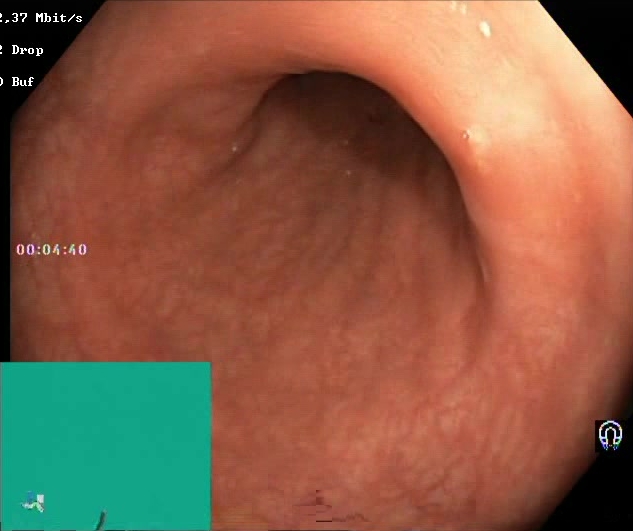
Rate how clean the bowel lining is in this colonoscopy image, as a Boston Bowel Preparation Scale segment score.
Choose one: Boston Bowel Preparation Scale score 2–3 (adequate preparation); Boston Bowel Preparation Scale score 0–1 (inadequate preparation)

Boston Bowel Preparation Scale score 2–3 (adequate preparation)